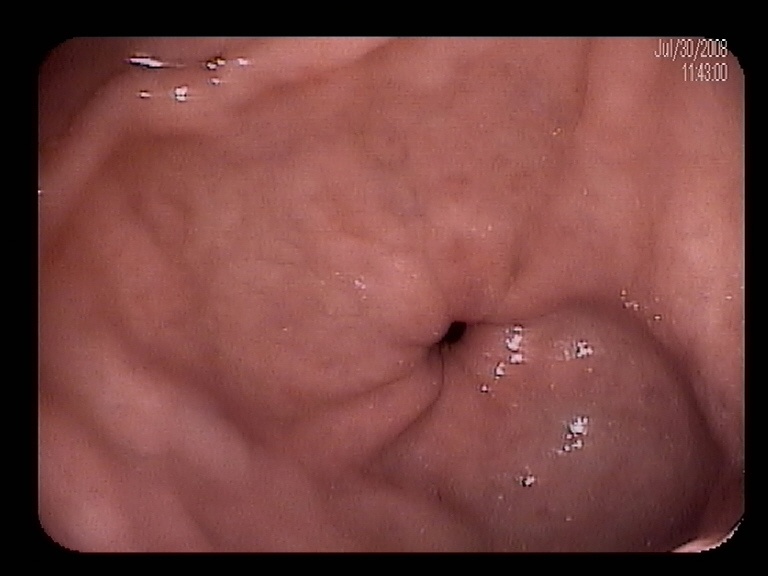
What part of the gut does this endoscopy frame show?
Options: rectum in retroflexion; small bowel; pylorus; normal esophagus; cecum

pylorus